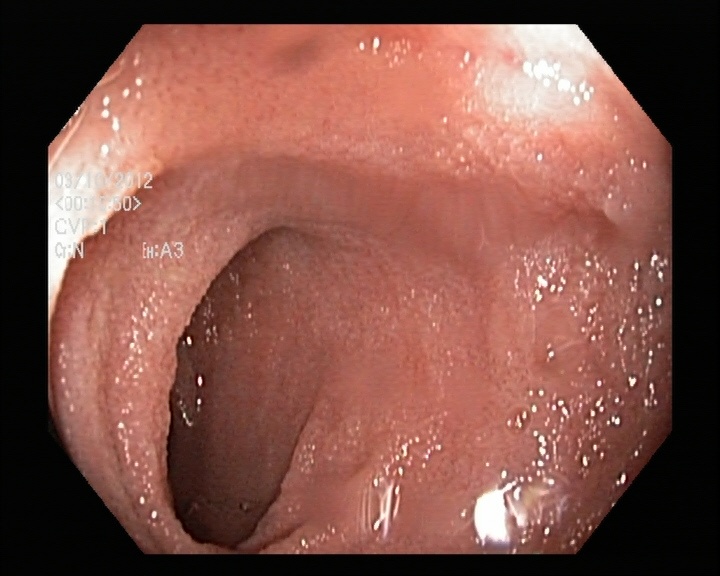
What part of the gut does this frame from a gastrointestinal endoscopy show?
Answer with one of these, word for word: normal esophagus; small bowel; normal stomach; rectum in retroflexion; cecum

small bowel